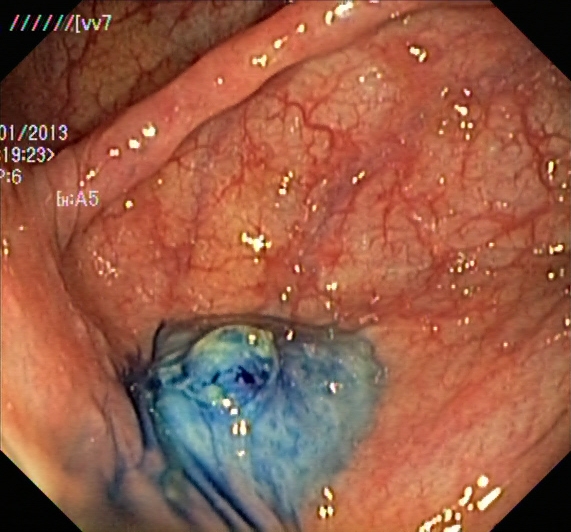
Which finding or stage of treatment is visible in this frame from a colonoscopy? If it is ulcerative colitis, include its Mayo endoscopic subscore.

dyed and lifted polyp (pre-resection)